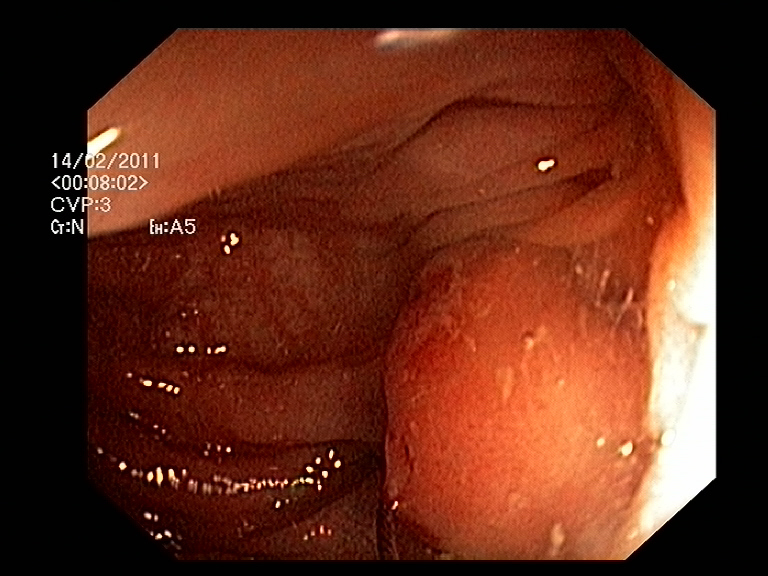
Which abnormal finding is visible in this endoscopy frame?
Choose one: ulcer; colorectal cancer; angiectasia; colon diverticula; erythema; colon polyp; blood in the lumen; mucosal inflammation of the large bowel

colon polyp